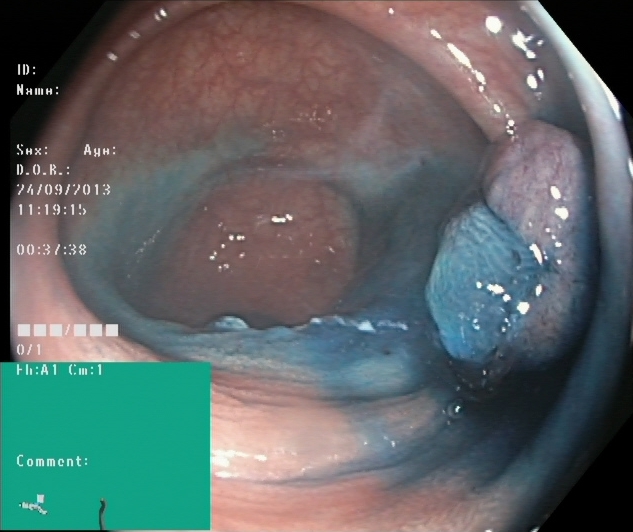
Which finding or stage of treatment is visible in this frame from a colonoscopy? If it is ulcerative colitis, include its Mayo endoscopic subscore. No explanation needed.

dyed and lifted polyp (pre-resection)